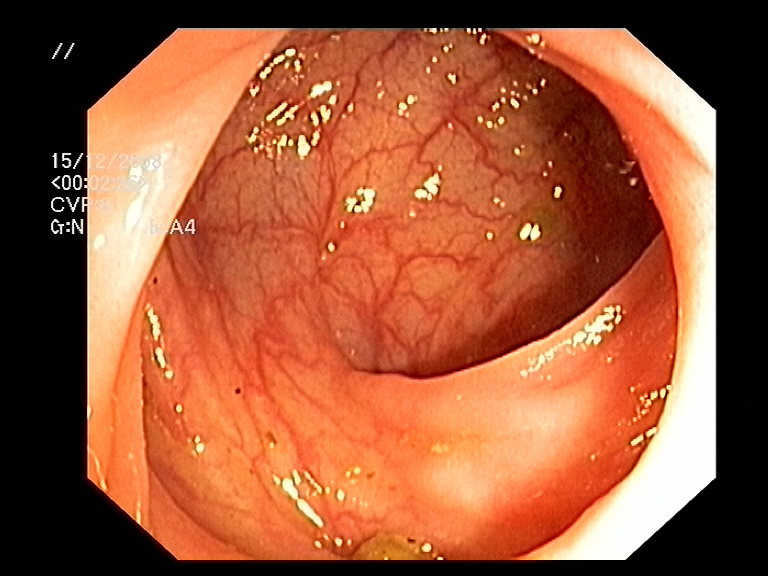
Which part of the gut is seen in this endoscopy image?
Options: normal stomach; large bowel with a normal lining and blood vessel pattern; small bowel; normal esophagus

large bowel with a normal lining and blood vessel pattern